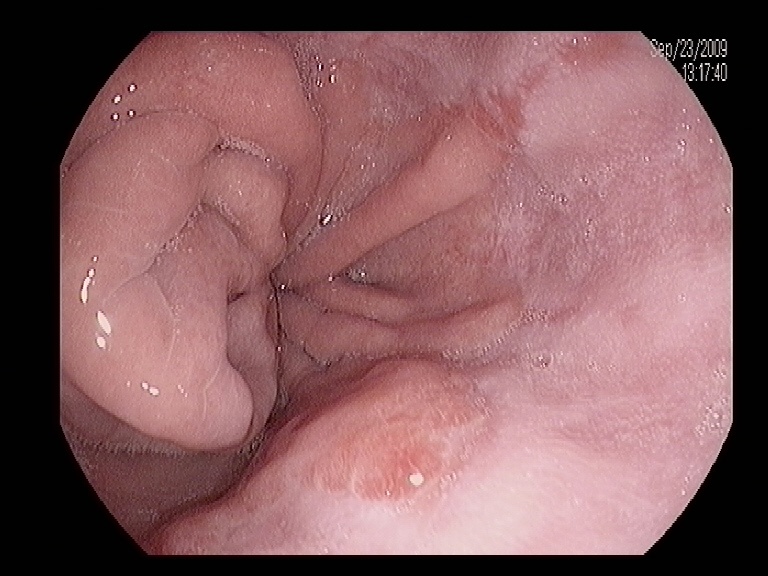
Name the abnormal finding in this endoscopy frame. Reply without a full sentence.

esophagitis